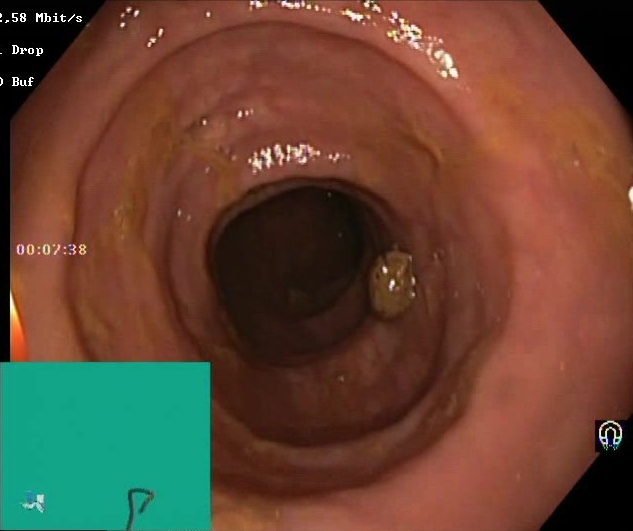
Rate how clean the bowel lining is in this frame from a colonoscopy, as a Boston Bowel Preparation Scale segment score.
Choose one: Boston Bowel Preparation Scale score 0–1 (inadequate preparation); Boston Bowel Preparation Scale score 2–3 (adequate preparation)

Boston Bowel Preparation Scale score 2–3 (adequate preparation)